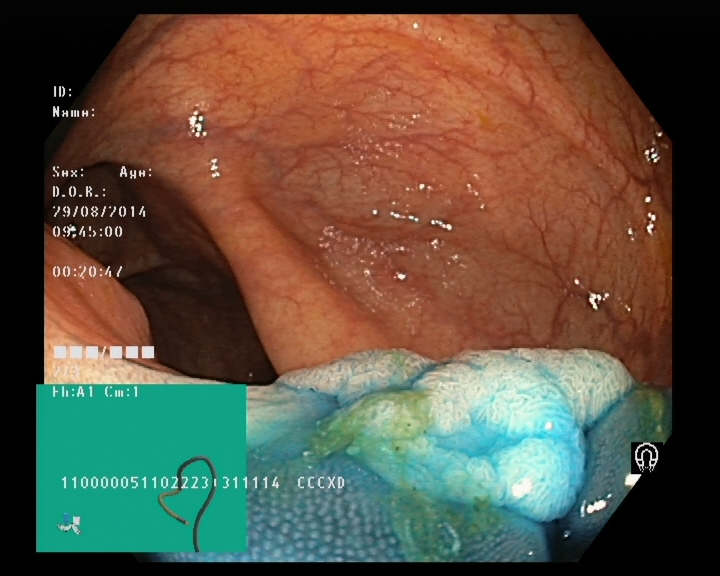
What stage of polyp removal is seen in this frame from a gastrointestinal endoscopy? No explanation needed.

dyed and lifted polyp (pre-resection)